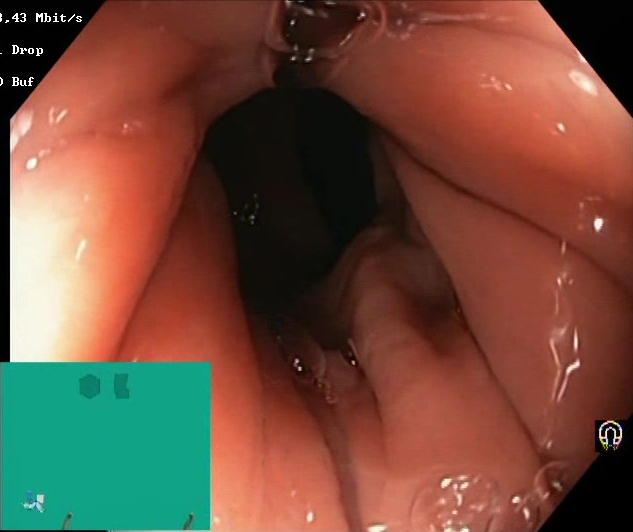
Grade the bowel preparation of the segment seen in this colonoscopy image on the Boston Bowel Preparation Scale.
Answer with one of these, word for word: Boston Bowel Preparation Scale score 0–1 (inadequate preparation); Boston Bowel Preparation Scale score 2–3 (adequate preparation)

Boston Bowel Preparation Scale score 2–3 (adequate preparation)